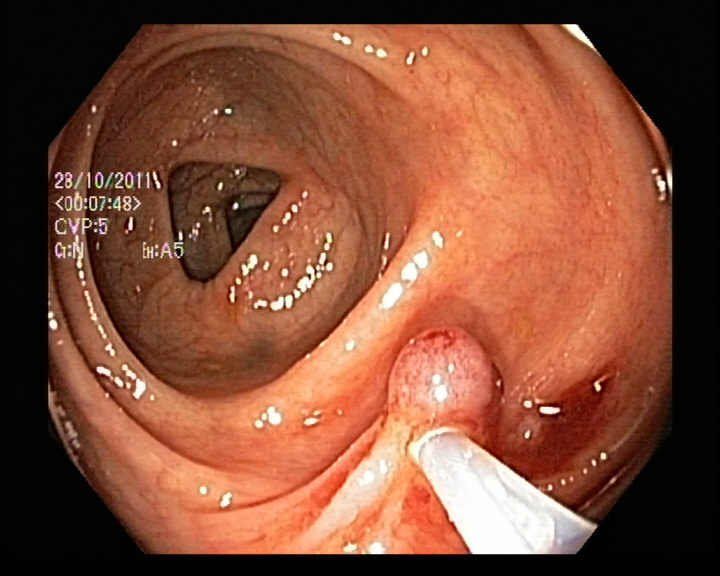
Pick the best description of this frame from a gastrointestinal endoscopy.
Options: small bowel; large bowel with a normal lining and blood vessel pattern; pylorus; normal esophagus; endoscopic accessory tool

endoscopic accessory tool